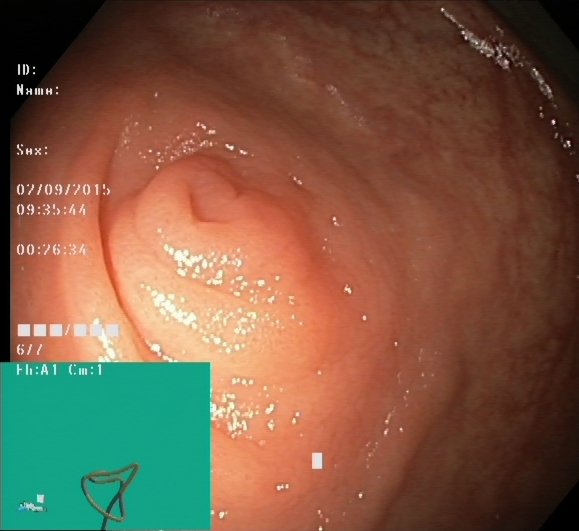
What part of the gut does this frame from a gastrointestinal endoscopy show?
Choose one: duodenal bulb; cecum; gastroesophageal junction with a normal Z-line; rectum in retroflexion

cecum